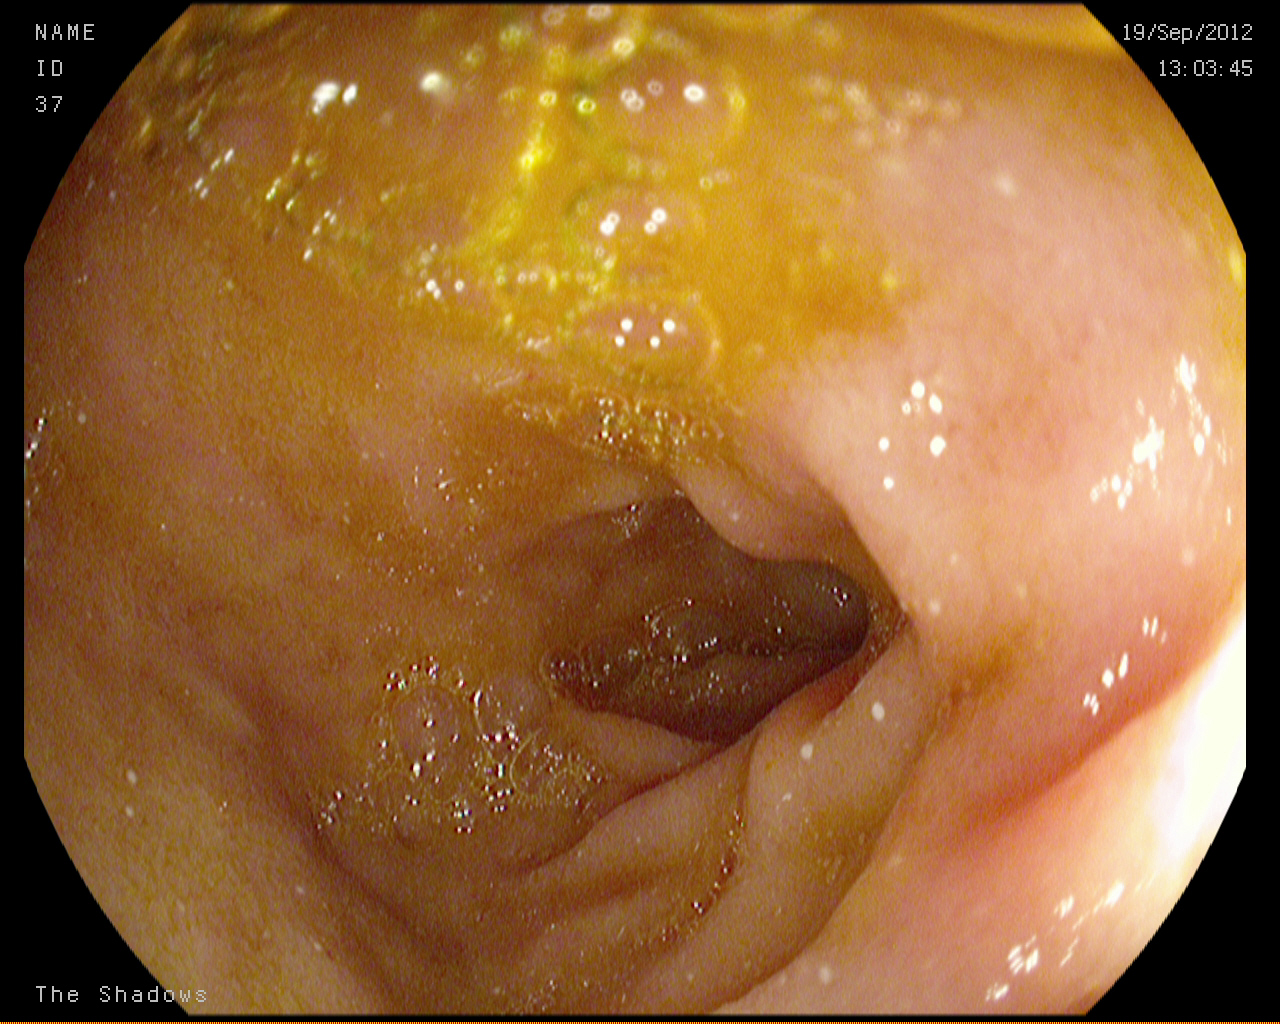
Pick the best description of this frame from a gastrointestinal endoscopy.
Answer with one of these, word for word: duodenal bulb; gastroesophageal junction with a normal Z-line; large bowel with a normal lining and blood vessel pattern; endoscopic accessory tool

duodenal bulb